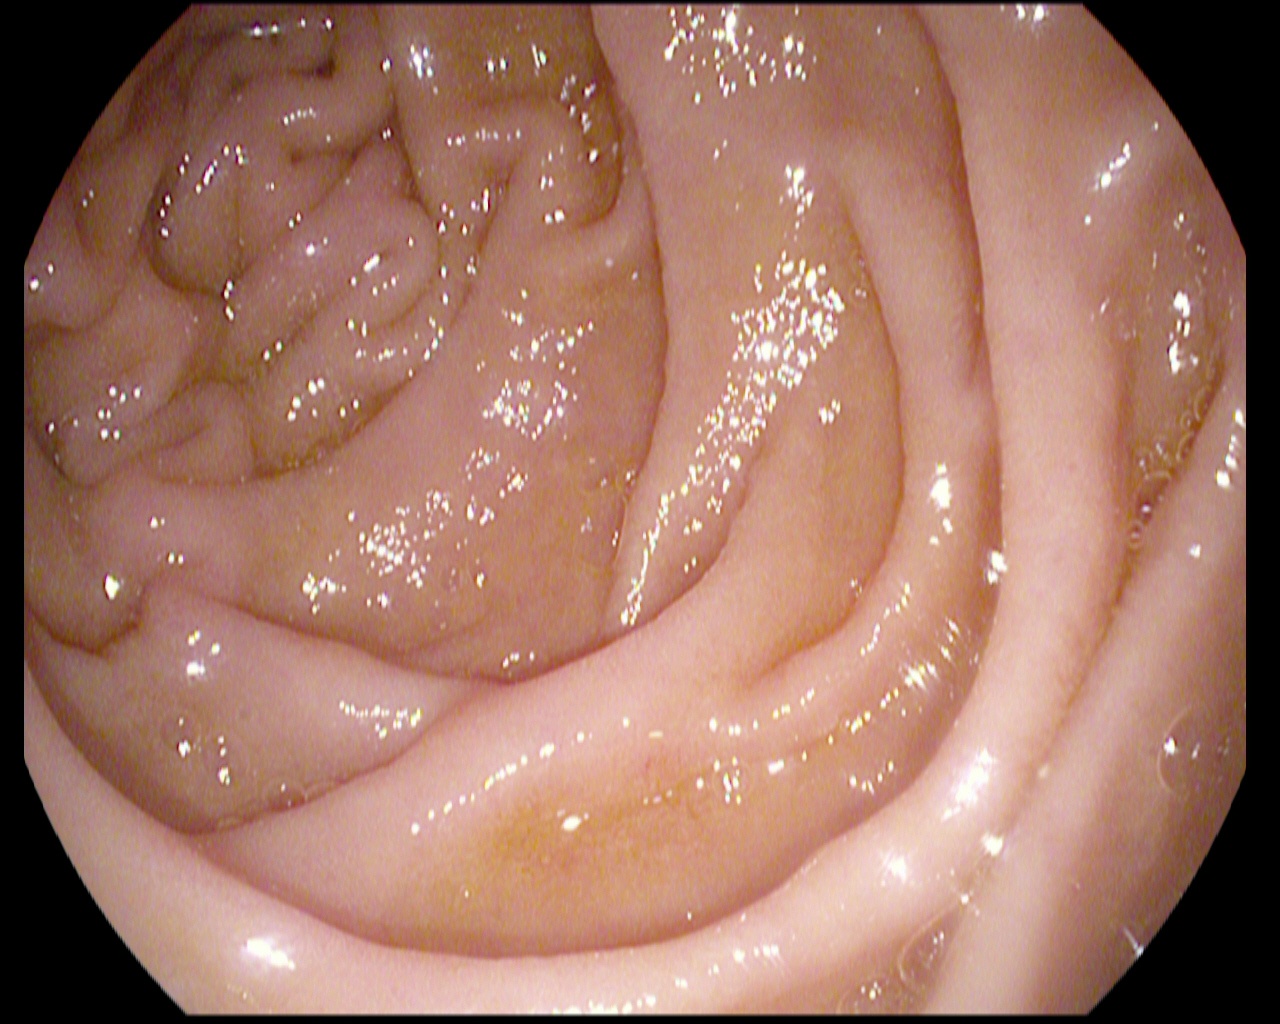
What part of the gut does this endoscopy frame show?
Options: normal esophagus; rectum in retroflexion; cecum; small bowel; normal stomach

small bowel